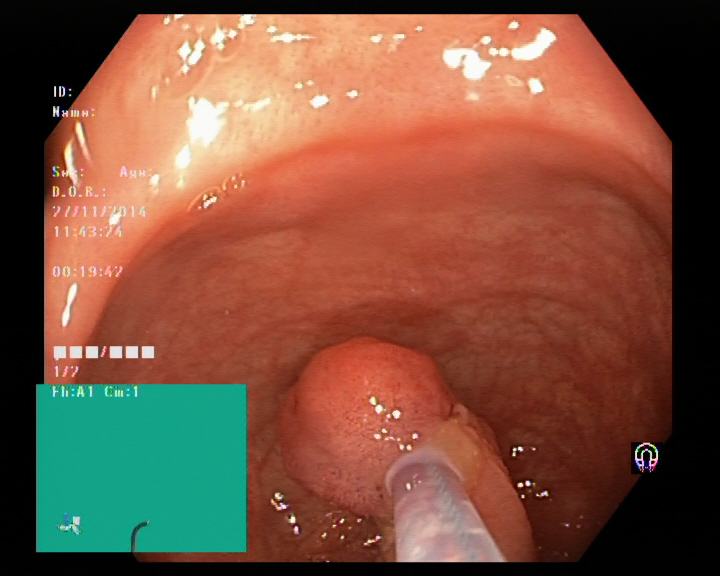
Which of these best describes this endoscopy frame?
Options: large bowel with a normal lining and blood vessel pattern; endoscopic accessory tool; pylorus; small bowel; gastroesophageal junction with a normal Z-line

endoscopic accessory tool